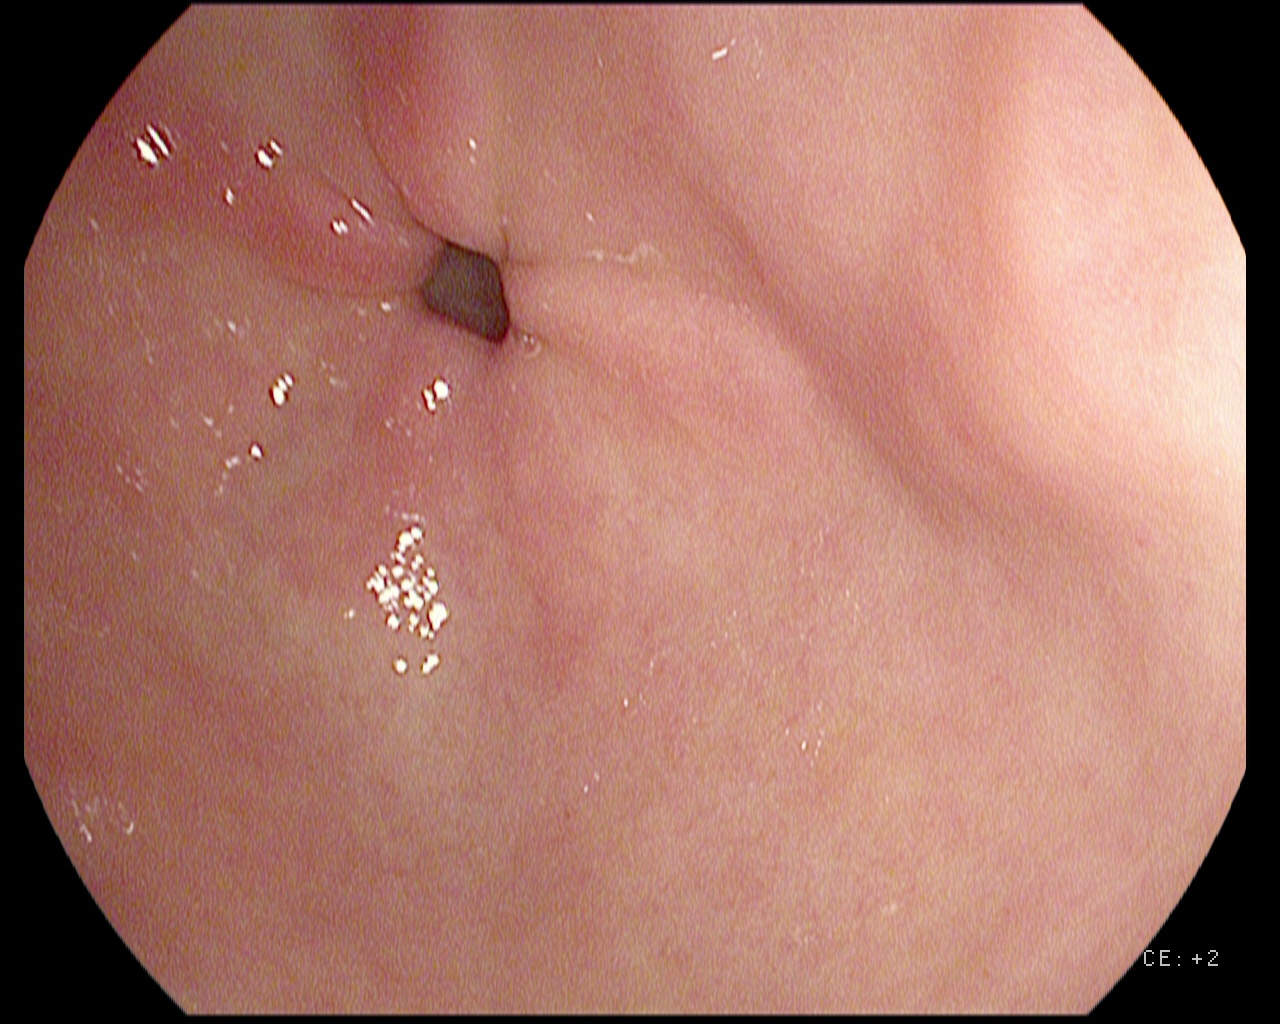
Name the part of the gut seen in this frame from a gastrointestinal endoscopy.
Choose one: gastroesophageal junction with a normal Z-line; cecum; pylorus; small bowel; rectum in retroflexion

pylorus